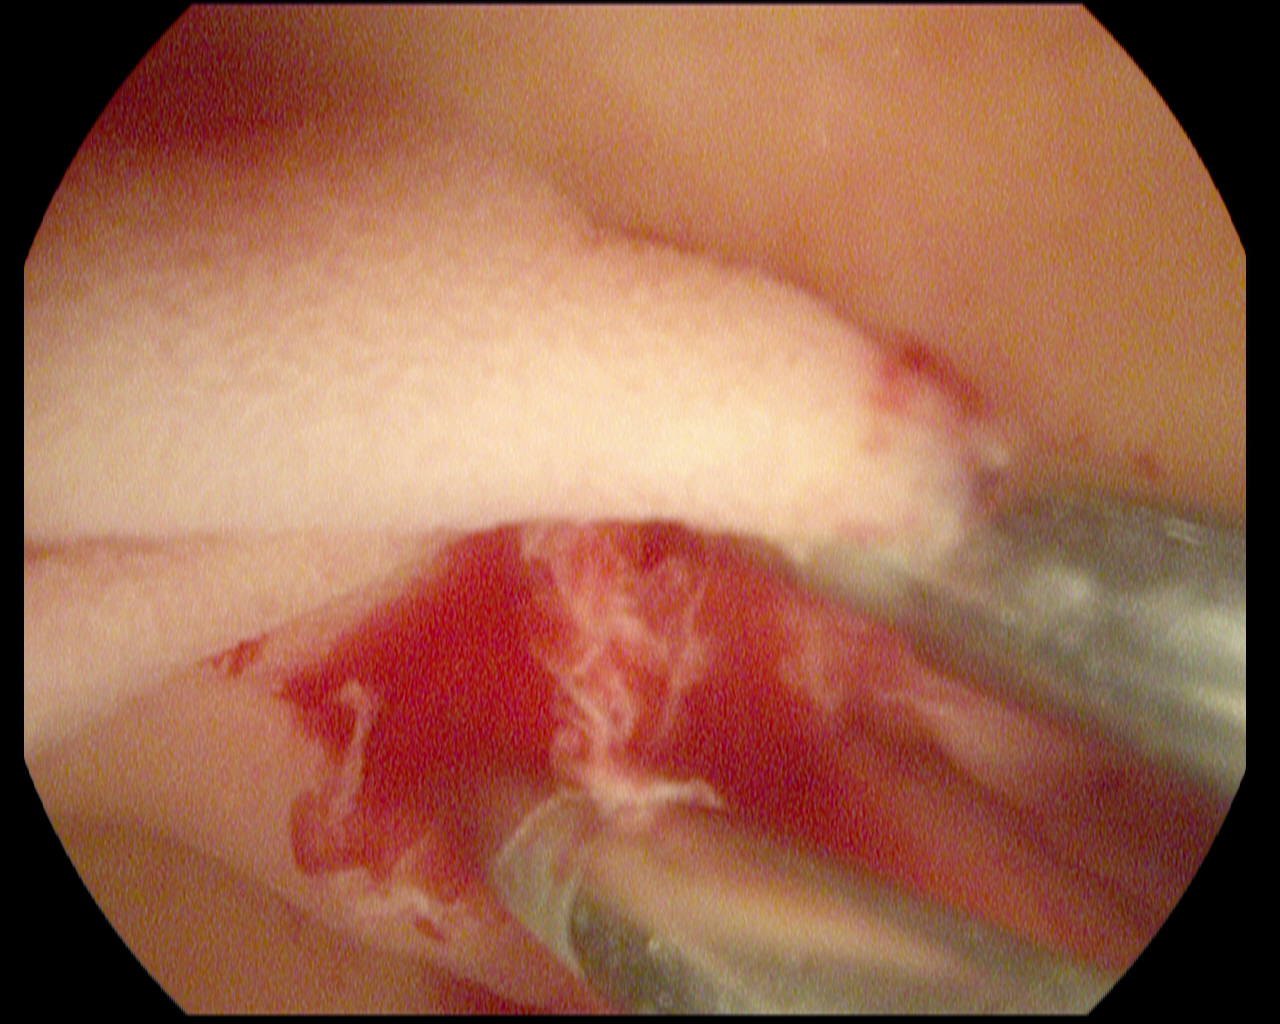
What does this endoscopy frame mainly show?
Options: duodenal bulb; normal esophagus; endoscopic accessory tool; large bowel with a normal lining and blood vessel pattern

endoscopic accessory tool